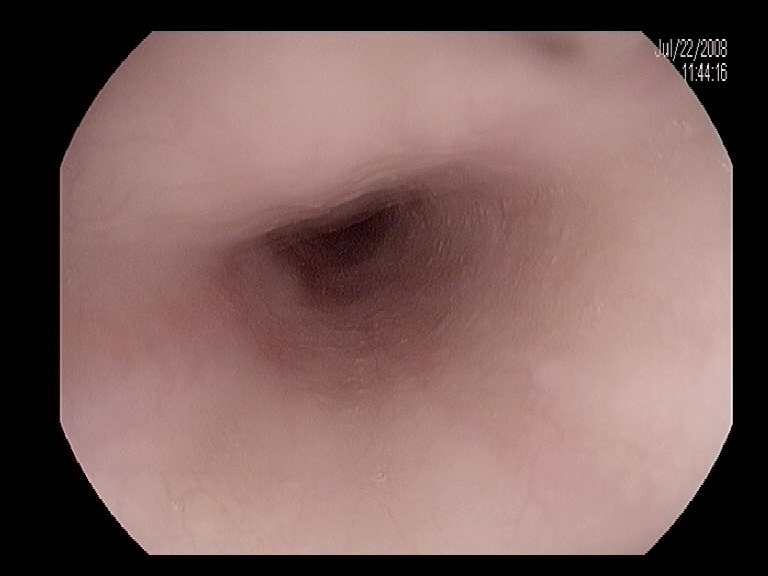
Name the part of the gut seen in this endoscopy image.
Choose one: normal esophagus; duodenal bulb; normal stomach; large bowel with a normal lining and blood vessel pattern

normal esophagus